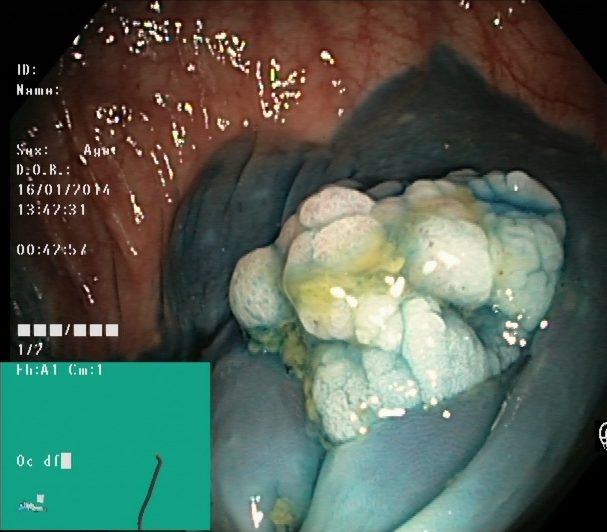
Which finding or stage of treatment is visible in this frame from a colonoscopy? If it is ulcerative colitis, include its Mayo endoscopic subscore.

dyed and lifted polyp (pre-resection)